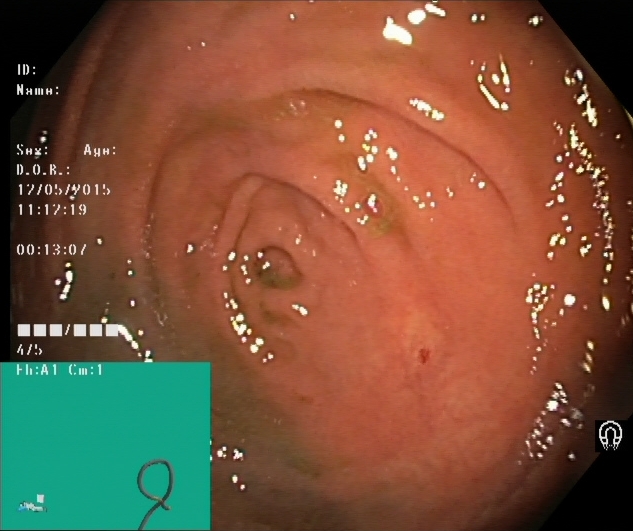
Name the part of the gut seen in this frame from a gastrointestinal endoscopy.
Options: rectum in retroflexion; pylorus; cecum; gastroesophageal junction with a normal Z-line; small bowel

cecum